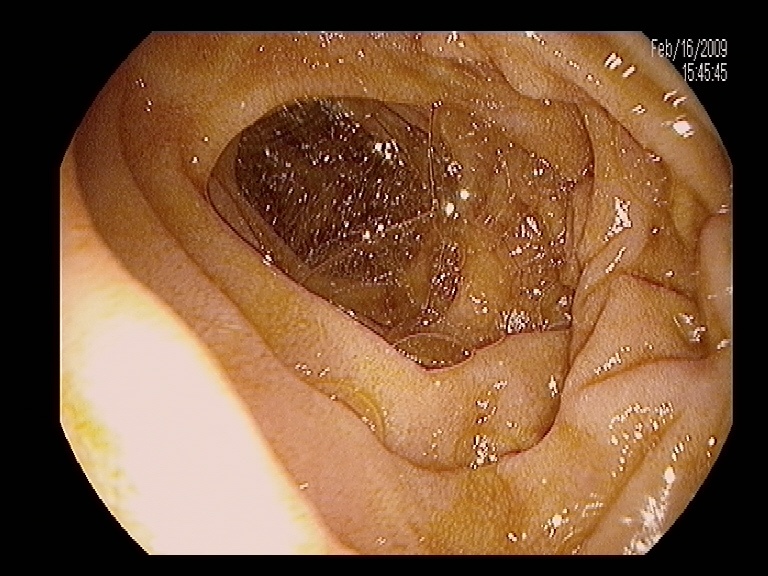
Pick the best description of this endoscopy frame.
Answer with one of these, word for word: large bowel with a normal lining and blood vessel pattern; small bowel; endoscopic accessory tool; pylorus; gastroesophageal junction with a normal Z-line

small bowel